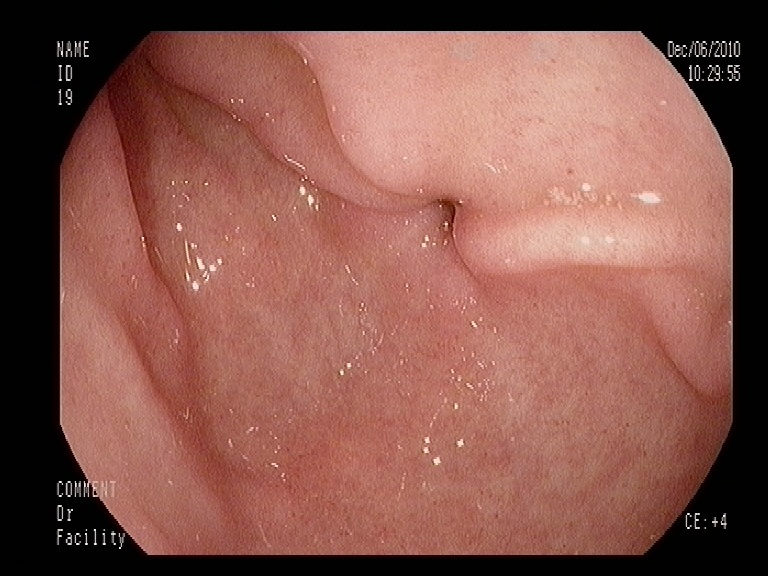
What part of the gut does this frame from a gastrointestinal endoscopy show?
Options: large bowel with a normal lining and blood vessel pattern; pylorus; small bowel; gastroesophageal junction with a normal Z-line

pylorus